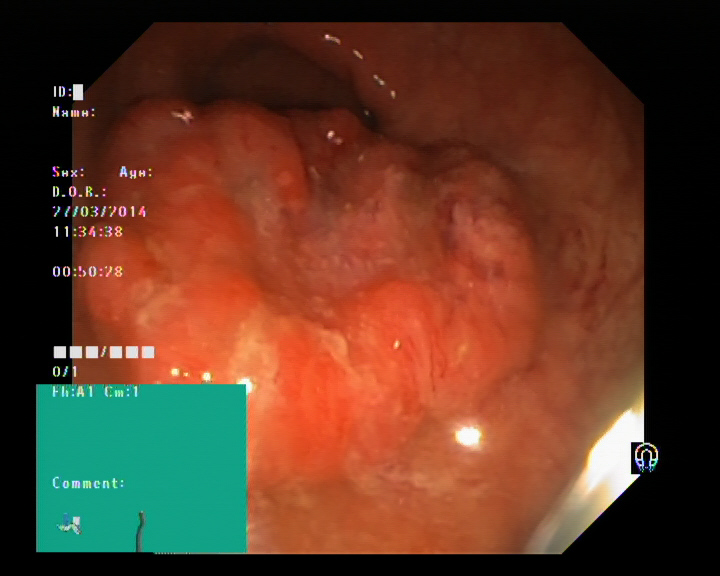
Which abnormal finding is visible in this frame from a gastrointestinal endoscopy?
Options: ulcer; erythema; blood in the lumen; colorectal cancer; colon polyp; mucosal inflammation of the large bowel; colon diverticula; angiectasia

colorectal cancer